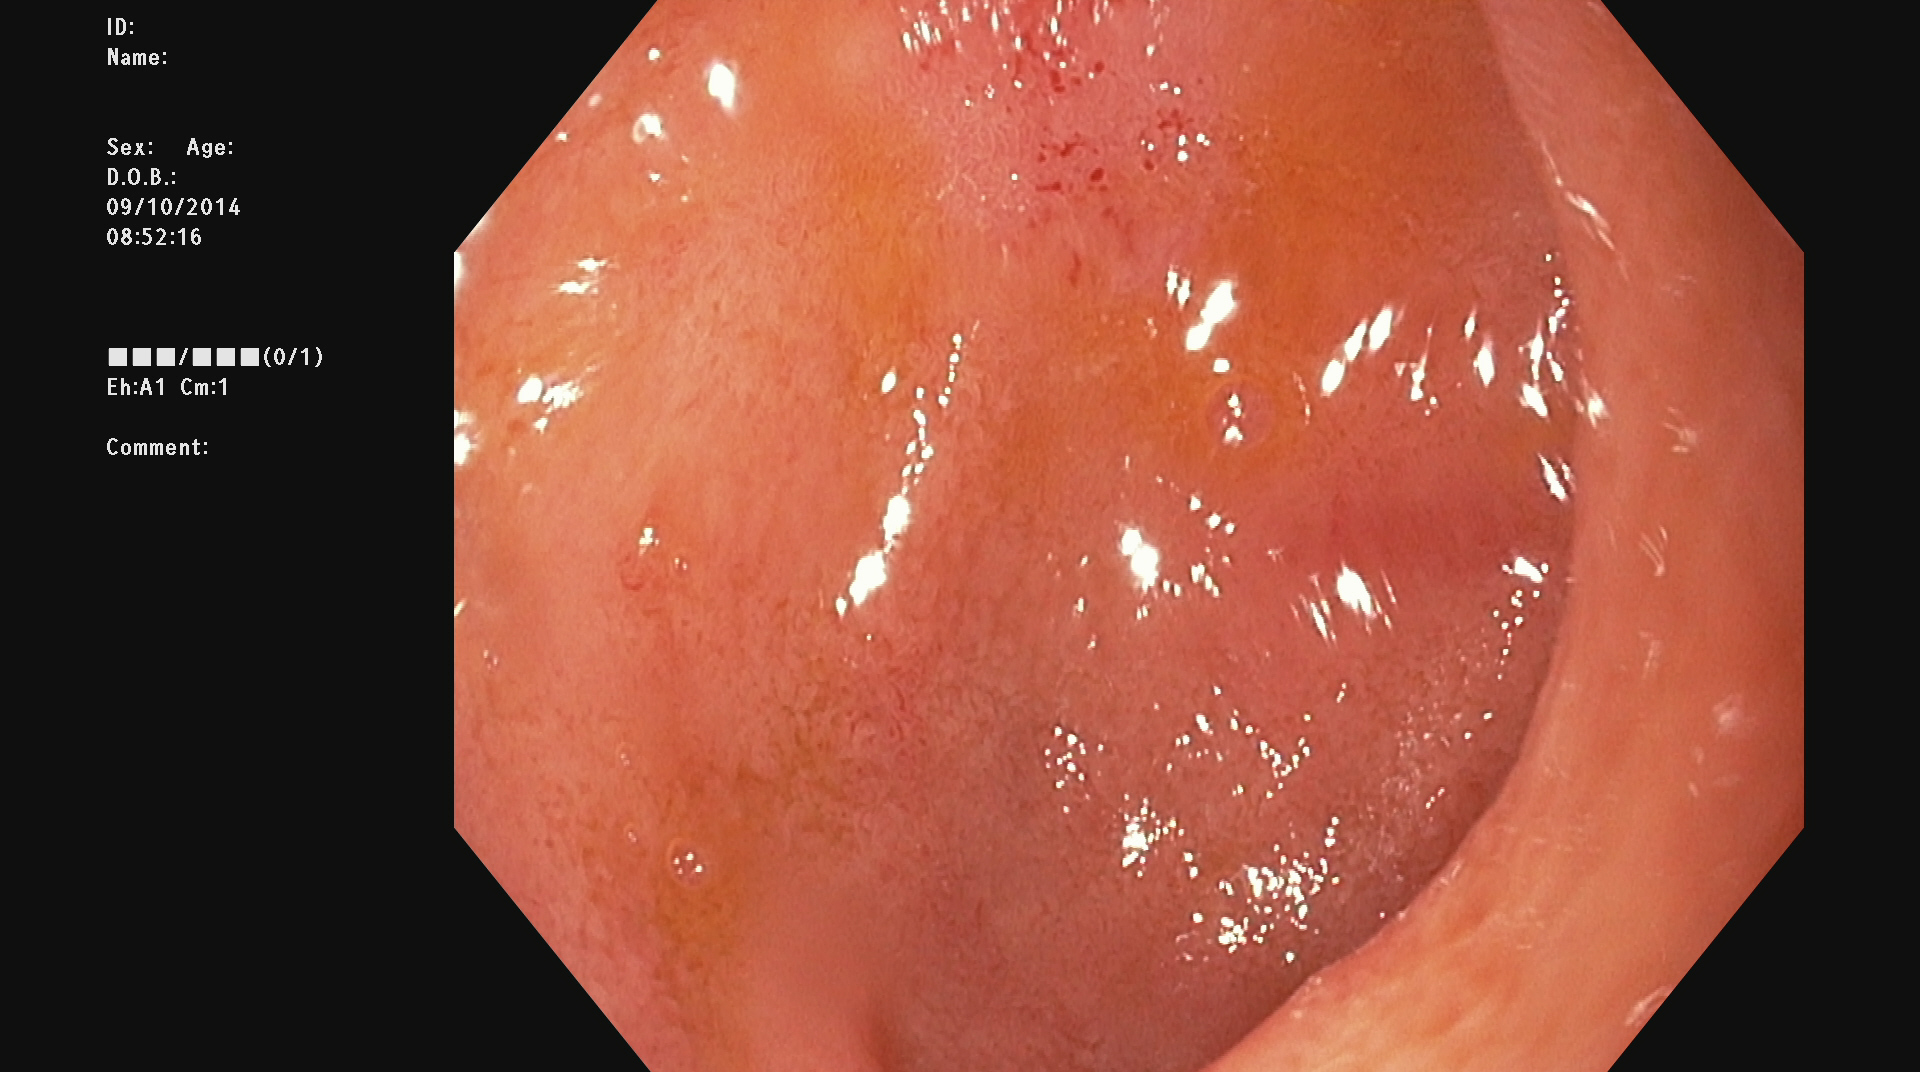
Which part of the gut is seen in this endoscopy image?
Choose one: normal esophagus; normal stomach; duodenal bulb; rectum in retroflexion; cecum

duodenal bulb